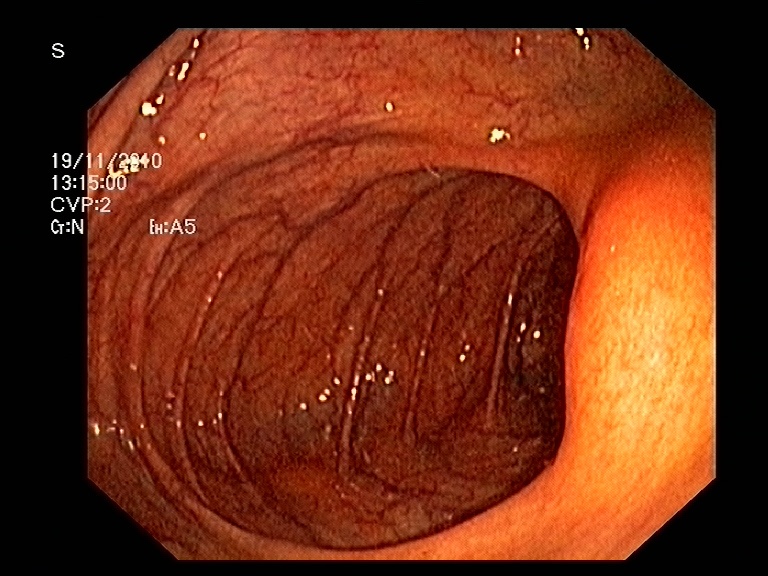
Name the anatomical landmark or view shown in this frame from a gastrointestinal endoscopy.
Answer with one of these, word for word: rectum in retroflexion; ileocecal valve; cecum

ileocecal valve